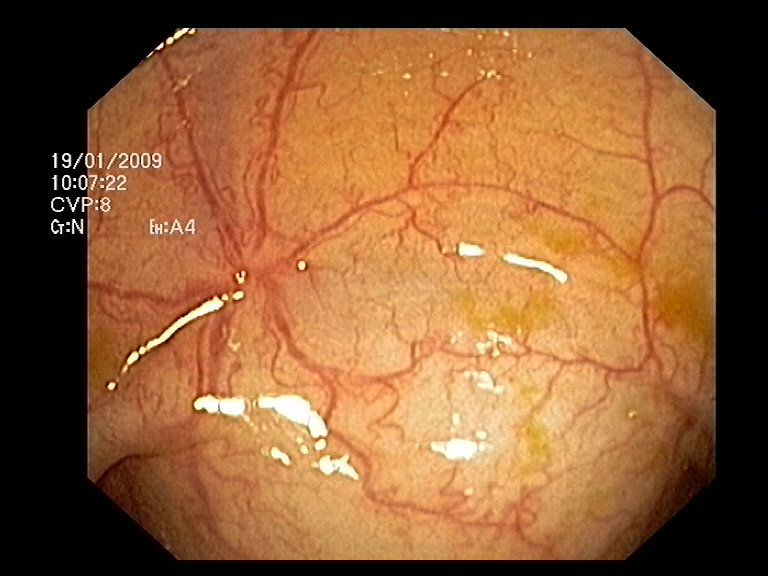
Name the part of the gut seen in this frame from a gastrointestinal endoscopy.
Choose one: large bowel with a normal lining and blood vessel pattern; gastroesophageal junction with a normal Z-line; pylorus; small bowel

large bowel with a normal lining and blood vessel pattern